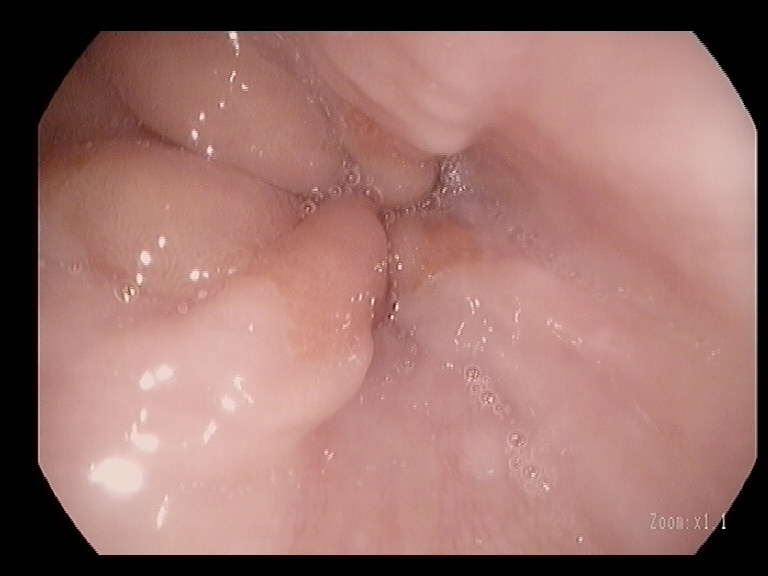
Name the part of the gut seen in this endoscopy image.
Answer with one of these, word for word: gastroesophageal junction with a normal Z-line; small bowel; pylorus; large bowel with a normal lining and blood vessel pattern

gastroesophageal junction with a normal Z-line